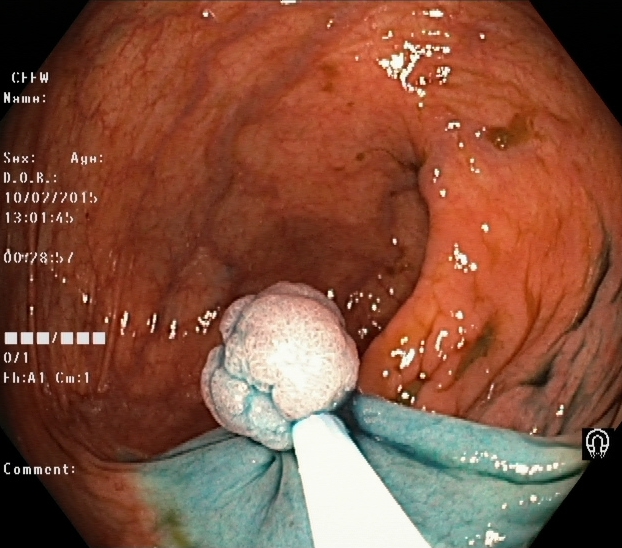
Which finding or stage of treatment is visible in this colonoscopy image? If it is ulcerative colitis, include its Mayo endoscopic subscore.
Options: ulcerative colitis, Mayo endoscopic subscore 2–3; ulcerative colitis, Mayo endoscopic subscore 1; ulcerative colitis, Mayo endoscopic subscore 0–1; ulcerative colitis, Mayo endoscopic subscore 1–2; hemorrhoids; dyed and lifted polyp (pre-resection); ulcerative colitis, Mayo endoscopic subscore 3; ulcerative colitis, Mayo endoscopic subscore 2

dyed and lifted polyp (pre-resection)